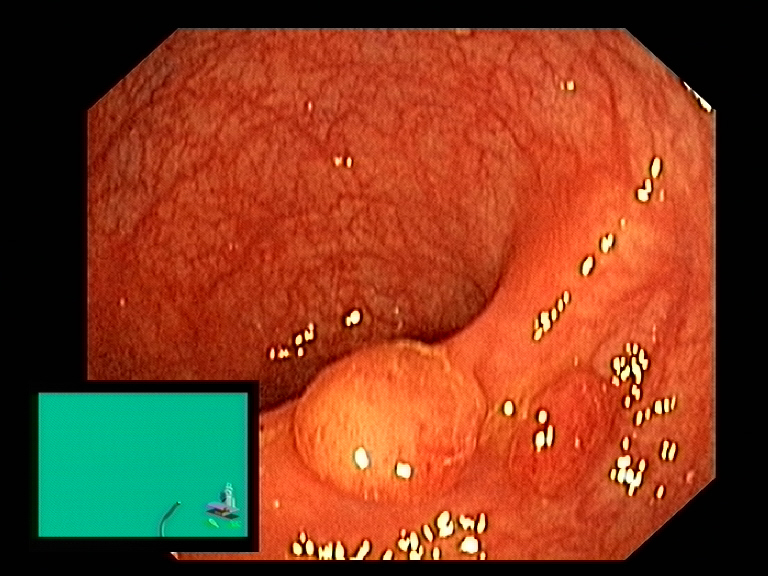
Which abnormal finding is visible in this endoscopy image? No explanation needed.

colon polyp